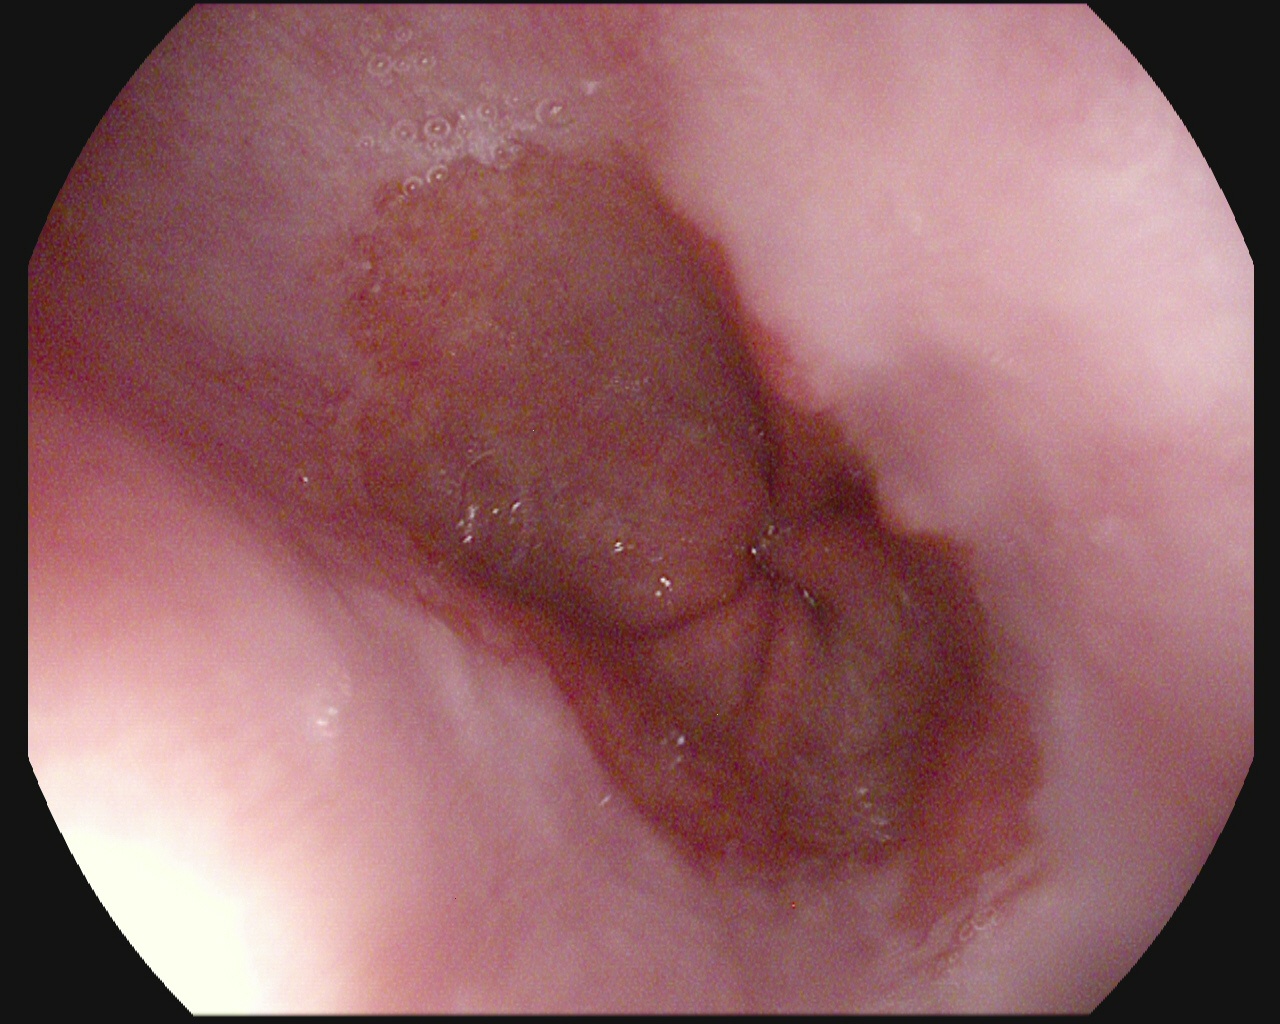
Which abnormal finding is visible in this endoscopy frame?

Barrett's esophagus